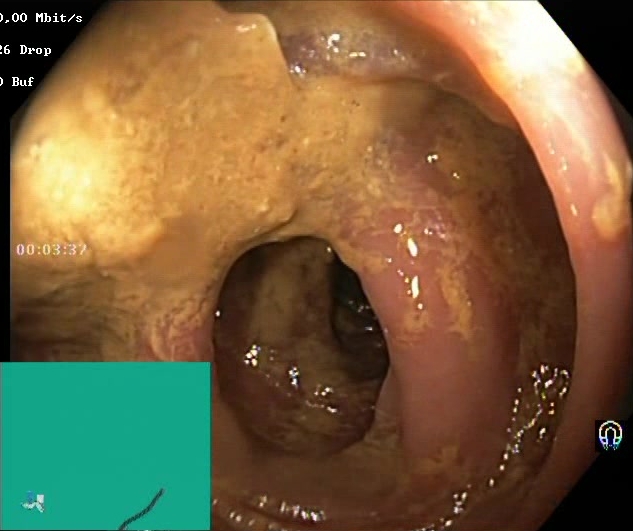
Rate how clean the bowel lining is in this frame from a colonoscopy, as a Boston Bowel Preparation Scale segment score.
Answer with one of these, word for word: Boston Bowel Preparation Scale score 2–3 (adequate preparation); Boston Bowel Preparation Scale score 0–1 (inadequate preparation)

Boston Bowel Preparation Scale score 0–1 (inadequate preparation)